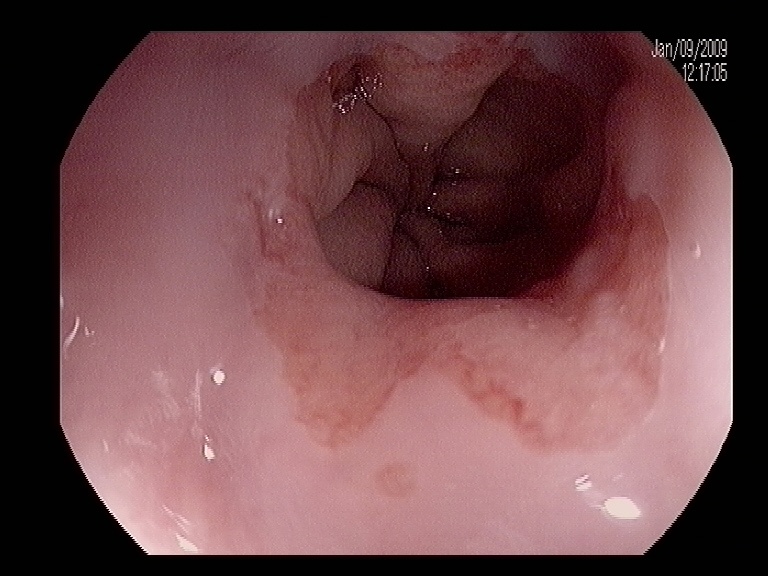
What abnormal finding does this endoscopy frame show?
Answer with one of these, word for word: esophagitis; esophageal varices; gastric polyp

esophagitis